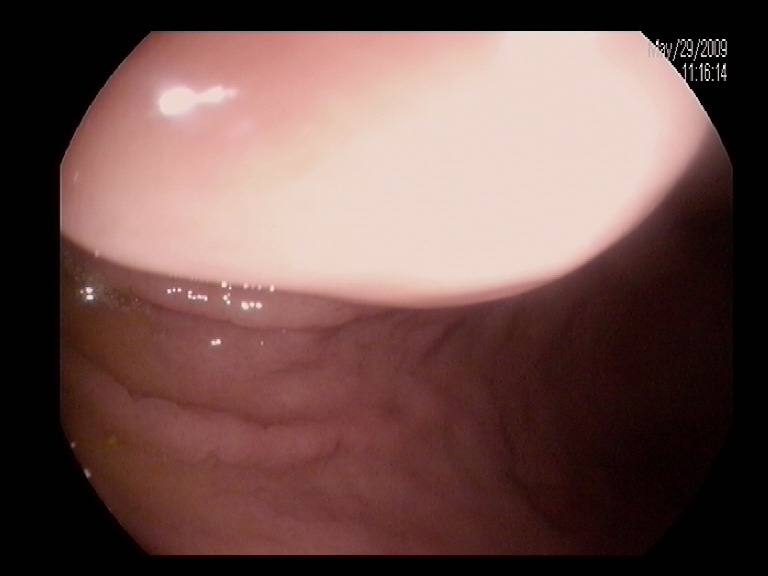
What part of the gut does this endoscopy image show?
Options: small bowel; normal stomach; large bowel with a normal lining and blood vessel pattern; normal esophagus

normal stomach